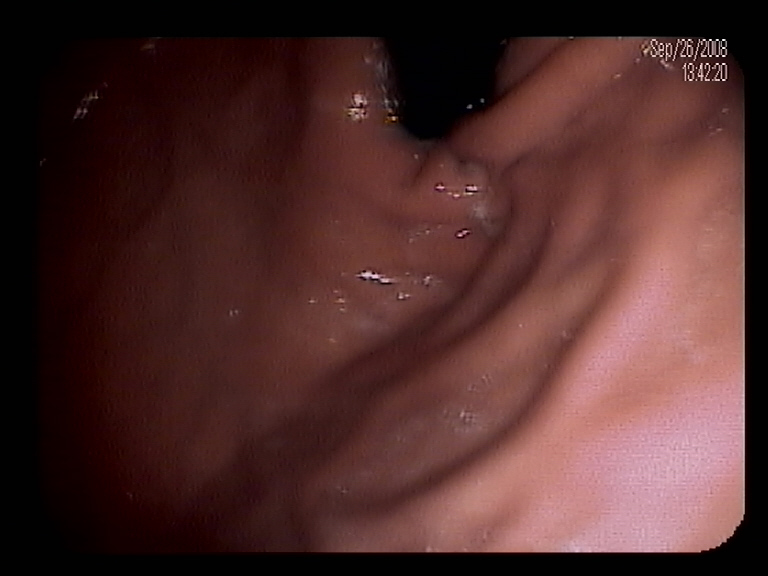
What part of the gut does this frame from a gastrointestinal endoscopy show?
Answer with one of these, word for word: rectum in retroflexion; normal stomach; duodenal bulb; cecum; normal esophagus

normal stomach